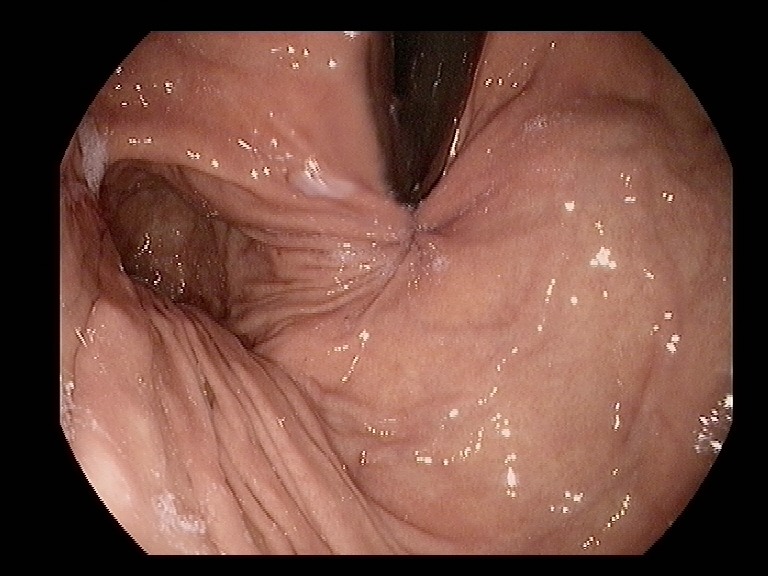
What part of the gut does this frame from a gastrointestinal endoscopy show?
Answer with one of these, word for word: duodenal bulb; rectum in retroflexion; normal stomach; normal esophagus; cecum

normal stomach